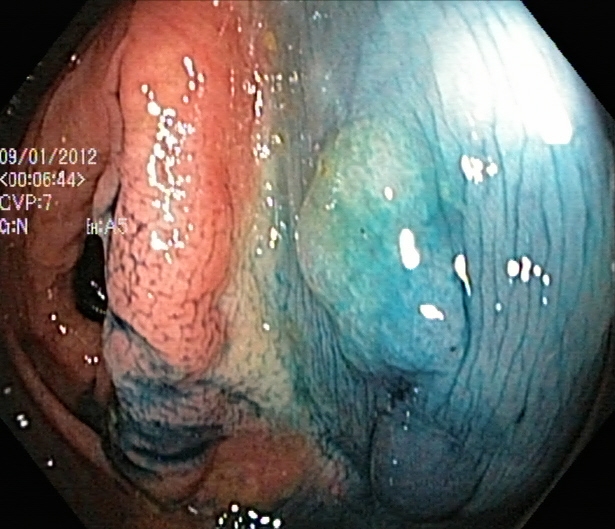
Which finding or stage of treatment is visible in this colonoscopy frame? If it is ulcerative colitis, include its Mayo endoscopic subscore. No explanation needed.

dyed and lifted polyp (pre-resection)